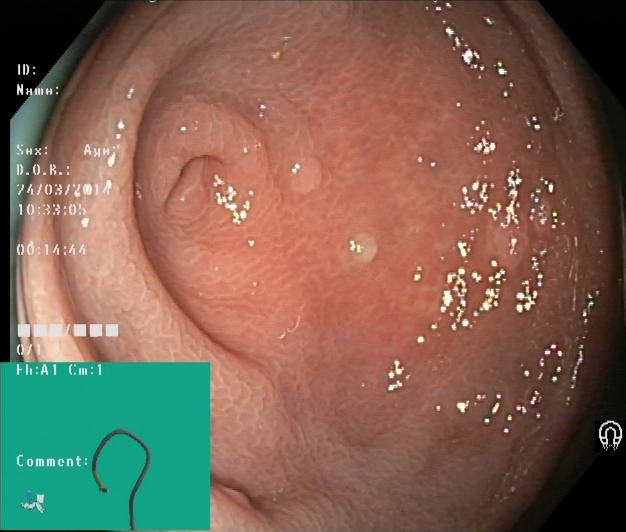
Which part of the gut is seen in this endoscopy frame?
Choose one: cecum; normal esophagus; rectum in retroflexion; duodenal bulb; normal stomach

cecum